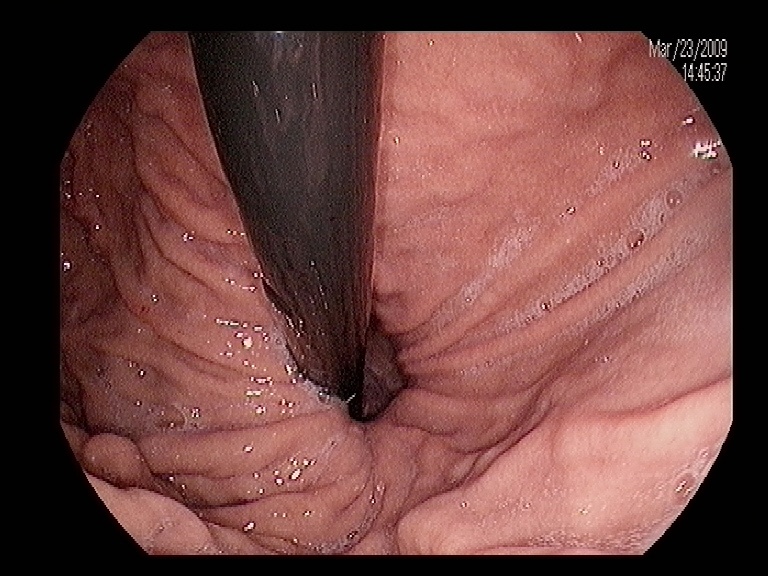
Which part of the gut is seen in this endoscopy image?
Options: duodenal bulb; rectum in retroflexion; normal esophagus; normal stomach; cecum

normal stomach